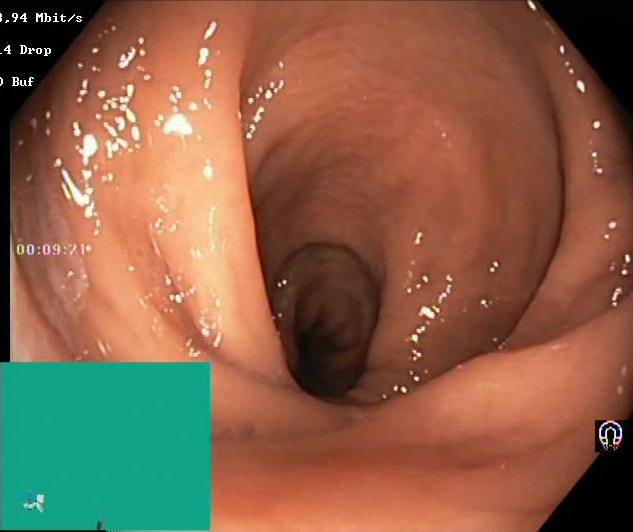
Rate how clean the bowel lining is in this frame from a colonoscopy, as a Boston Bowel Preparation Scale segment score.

Boston Bowel Preparation Scale score 2–3 (adequate preparation)